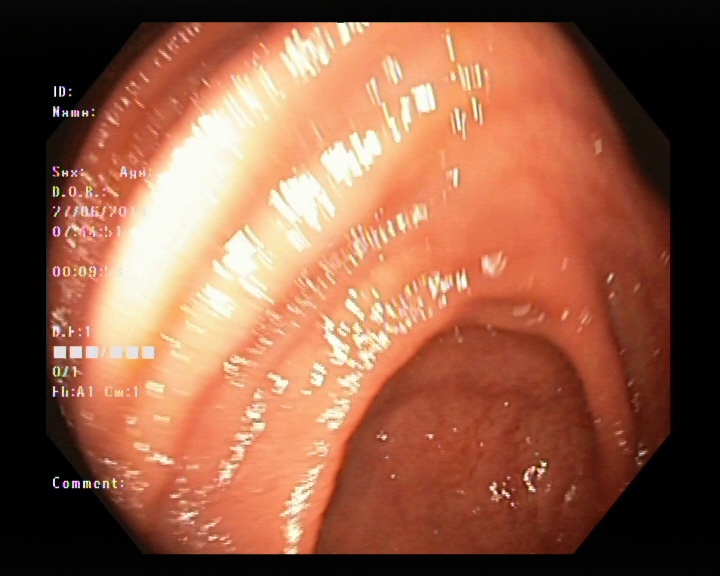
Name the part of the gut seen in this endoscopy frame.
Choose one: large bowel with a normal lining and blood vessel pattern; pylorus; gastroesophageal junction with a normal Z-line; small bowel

large bowel with a normal lining and blood vessel pattern